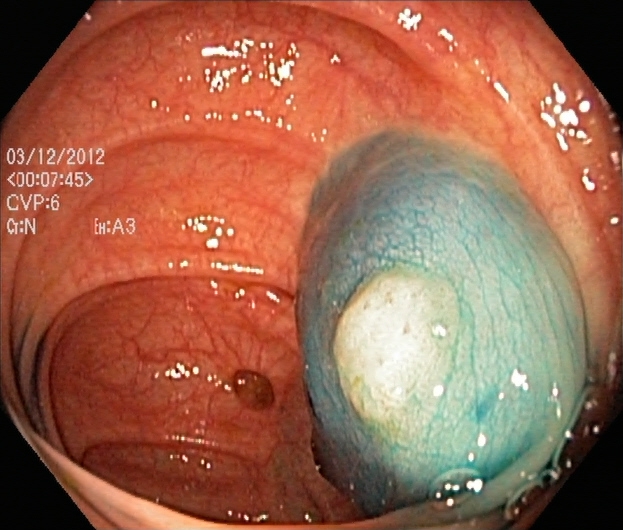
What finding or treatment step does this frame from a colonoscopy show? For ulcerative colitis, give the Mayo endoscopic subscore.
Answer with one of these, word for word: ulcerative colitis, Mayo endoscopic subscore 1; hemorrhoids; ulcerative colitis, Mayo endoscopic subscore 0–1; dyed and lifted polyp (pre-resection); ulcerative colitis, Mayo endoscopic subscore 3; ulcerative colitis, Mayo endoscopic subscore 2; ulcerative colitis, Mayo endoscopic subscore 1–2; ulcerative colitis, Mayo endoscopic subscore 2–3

dyed and lifted polyp (pre-resection)